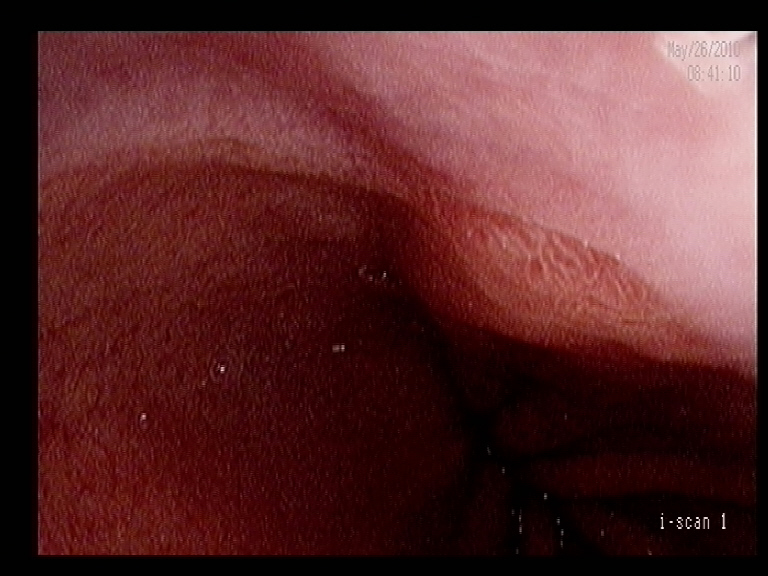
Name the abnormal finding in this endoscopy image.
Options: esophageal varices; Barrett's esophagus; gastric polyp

Barrett's esophagus